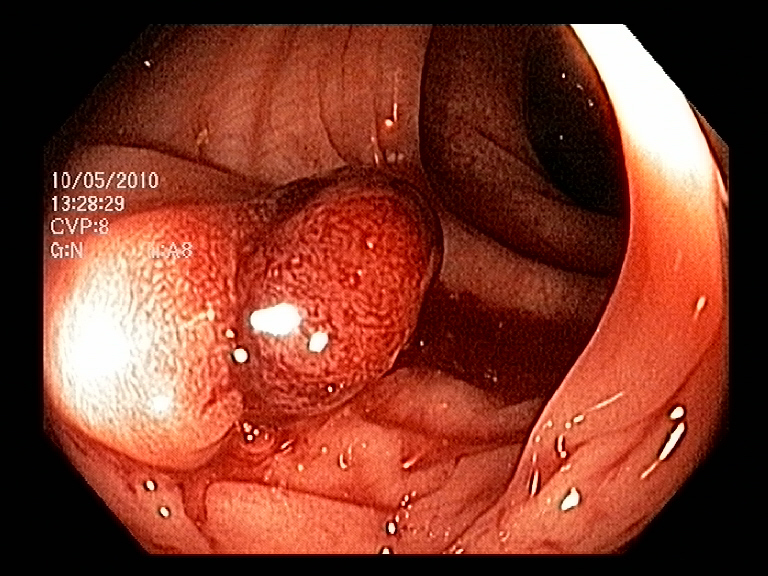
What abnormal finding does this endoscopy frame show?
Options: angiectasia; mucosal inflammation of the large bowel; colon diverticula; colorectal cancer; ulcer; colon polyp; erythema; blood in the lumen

colon polyp